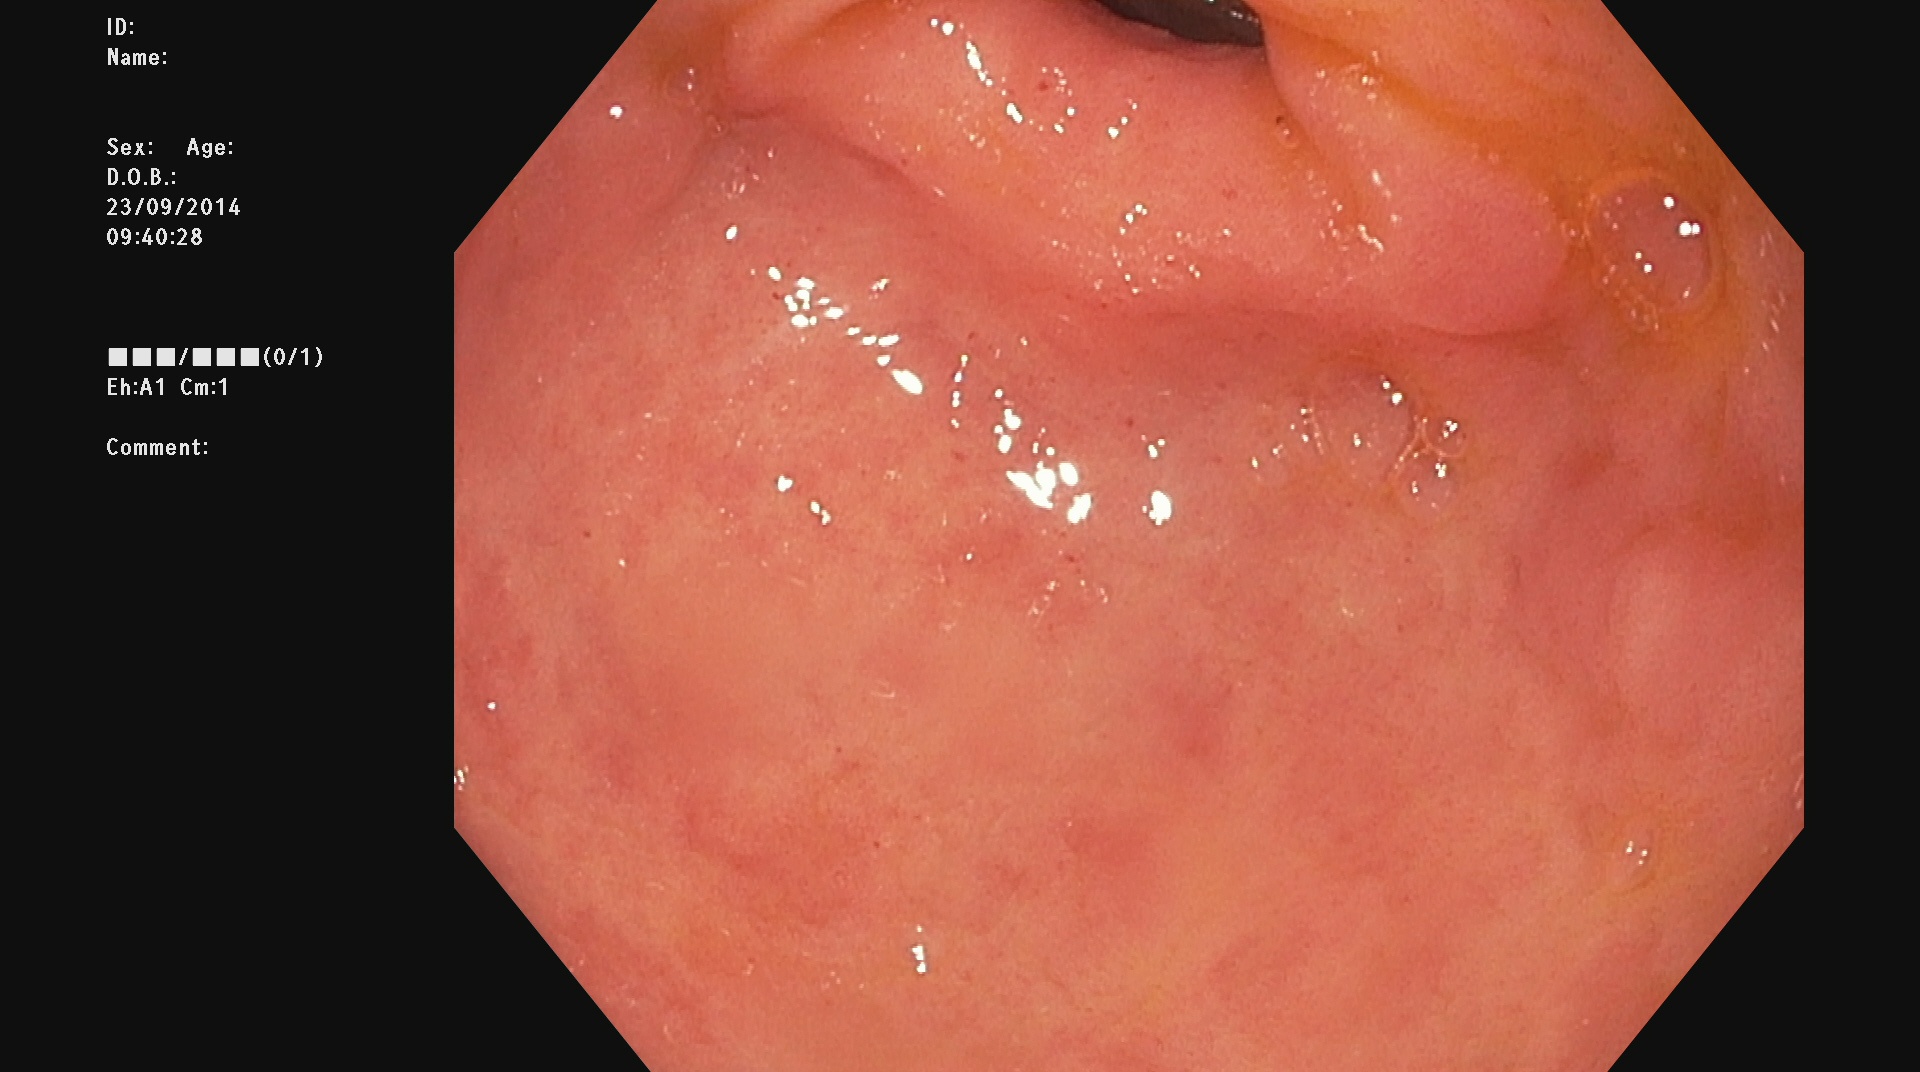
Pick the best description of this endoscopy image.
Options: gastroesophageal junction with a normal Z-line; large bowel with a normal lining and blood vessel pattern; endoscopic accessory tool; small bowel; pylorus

pylorus